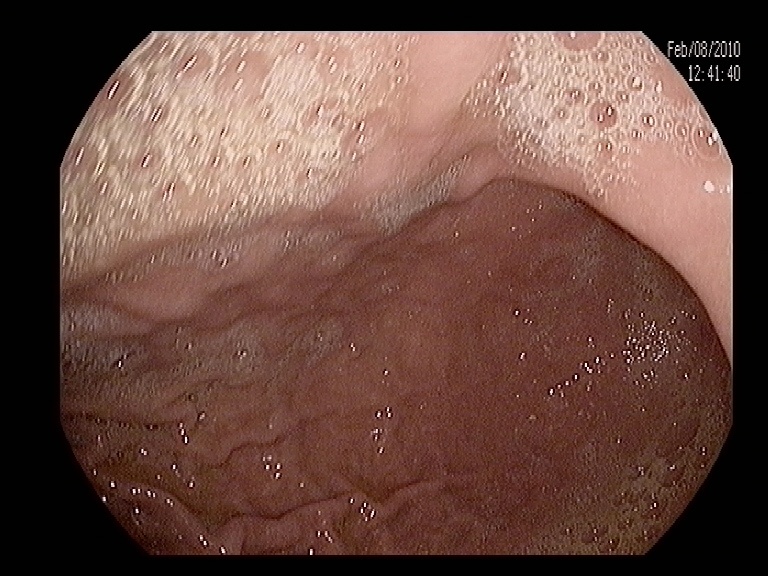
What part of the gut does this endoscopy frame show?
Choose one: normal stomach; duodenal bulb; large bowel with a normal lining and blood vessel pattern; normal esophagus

normal stomach